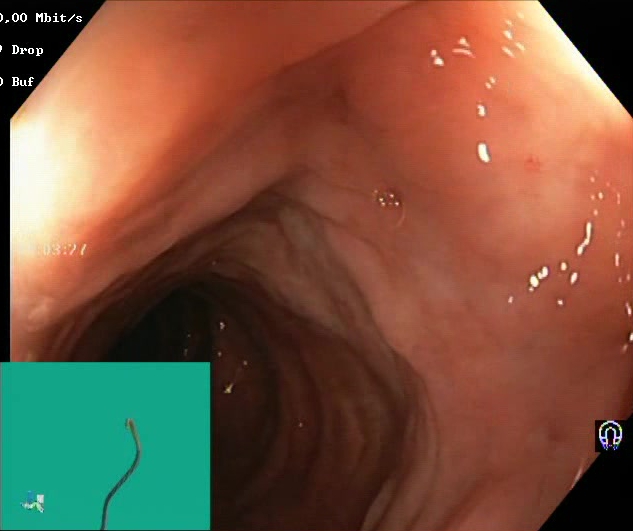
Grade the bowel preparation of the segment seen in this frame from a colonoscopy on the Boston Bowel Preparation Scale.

Boston Bowel Preparation Scale score 2–3 (adequate preparation)